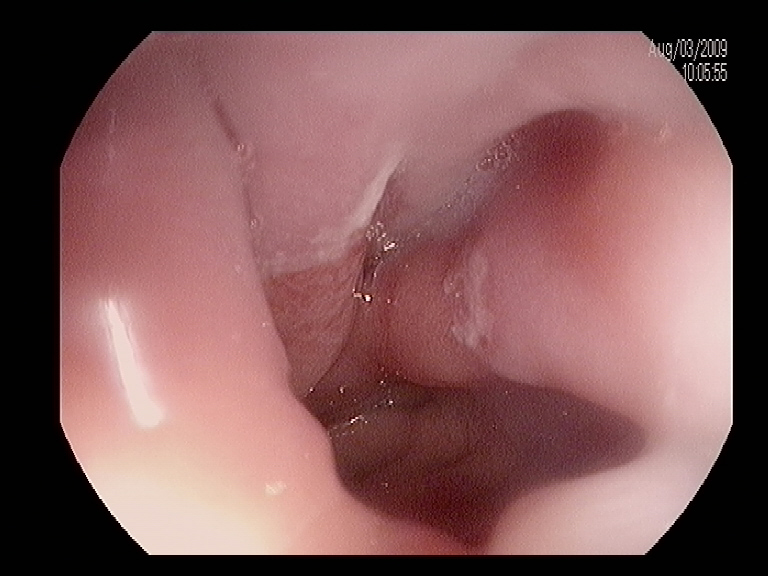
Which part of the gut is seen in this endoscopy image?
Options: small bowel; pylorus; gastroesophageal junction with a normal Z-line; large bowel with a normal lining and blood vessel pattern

gastroesophageal junction with a normal Z-line